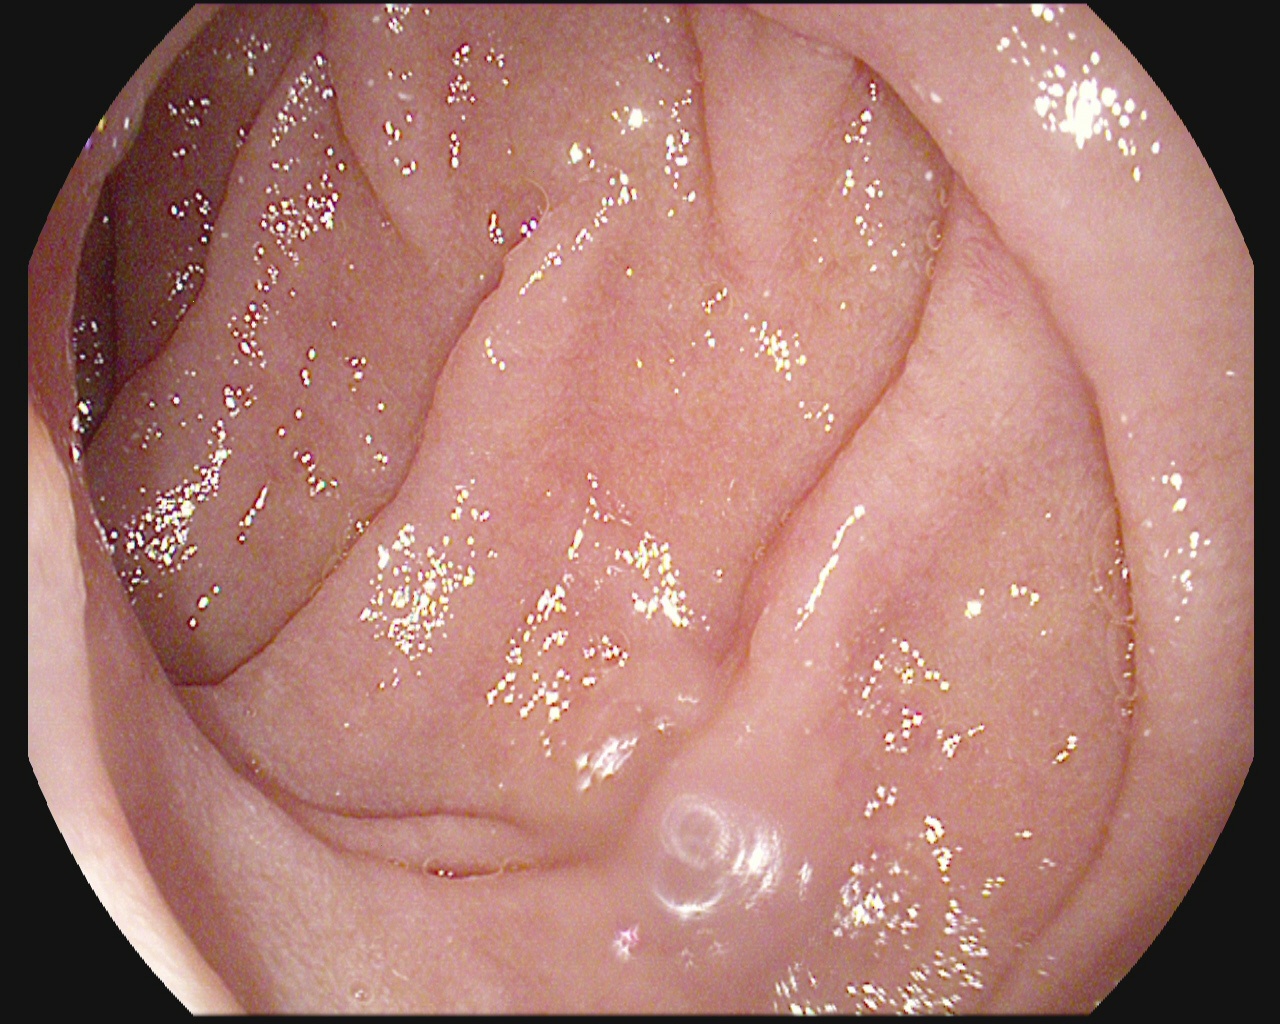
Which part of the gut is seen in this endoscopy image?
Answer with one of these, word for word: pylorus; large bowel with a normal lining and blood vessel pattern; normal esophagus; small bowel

small bowel